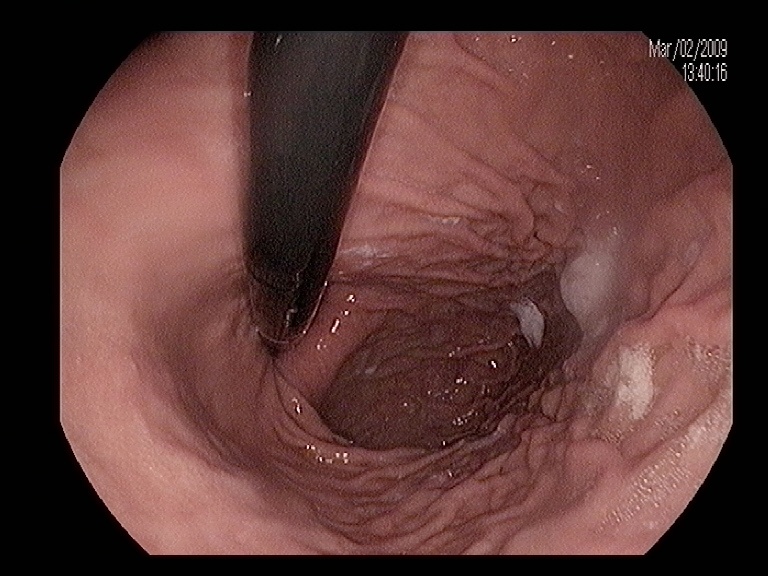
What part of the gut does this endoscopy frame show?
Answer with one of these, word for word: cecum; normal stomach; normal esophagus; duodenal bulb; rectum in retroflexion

normal stomach